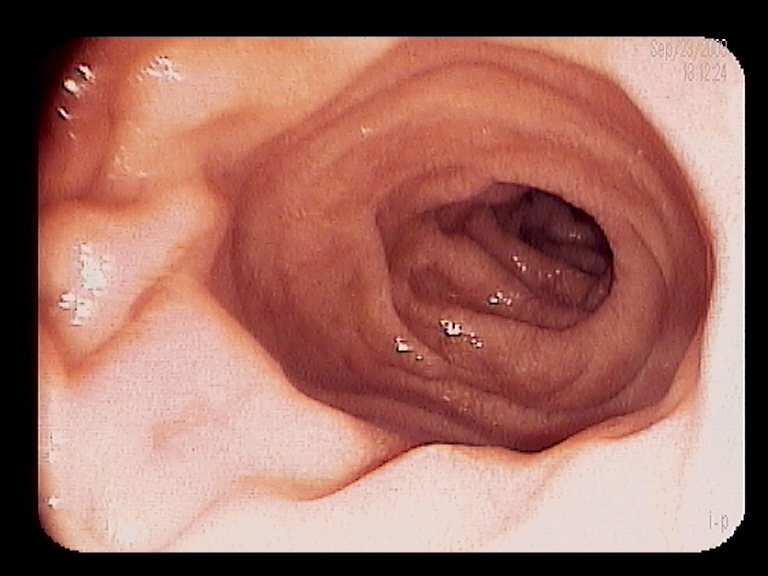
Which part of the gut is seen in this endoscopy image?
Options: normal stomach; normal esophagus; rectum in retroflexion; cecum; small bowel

small bowel